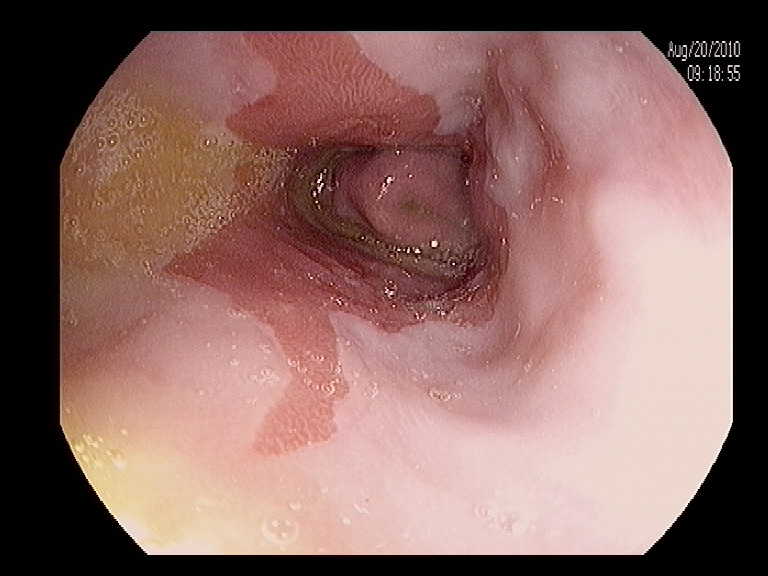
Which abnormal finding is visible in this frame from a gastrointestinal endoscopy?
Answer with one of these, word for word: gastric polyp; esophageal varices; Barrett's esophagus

Barrett's esophagus